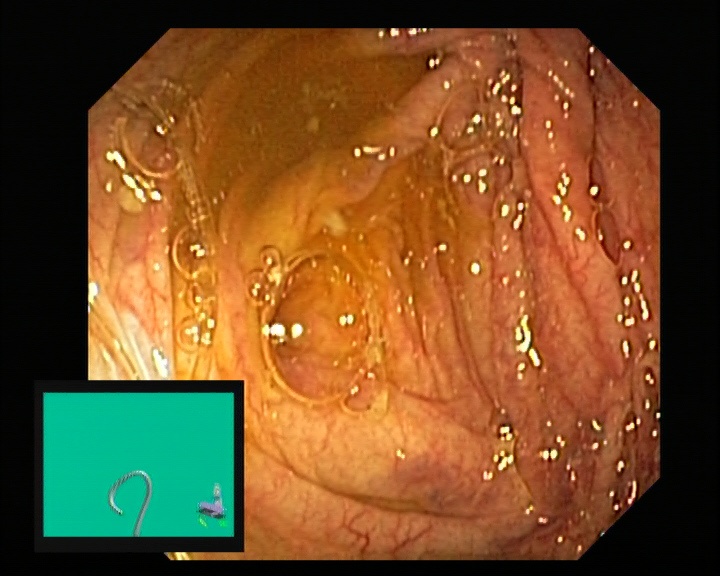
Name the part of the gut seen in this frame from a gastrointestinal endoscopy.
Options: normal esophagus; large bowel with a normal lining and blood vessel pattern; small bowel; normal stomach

large bowel with a normal lining and blood vessel pattern